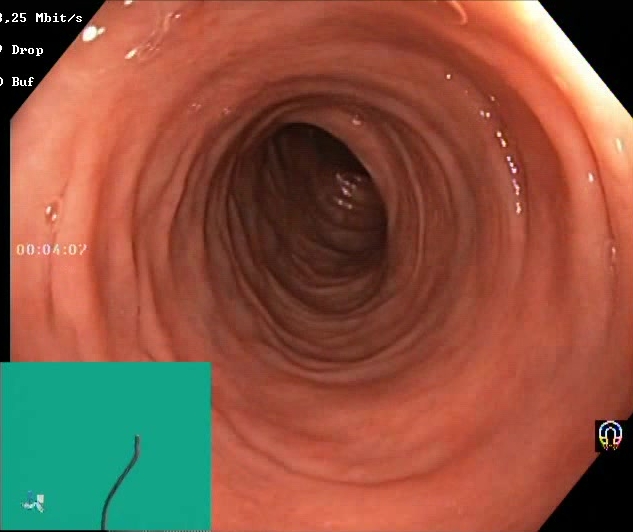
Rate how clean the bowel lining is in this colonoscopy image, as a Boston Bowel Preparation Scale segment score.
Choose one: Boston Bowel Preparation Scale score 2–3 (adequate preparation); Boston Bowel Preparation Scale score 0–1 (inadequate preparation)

Boston Bowel Preparation Scale score 2–3 (adequate preparation)